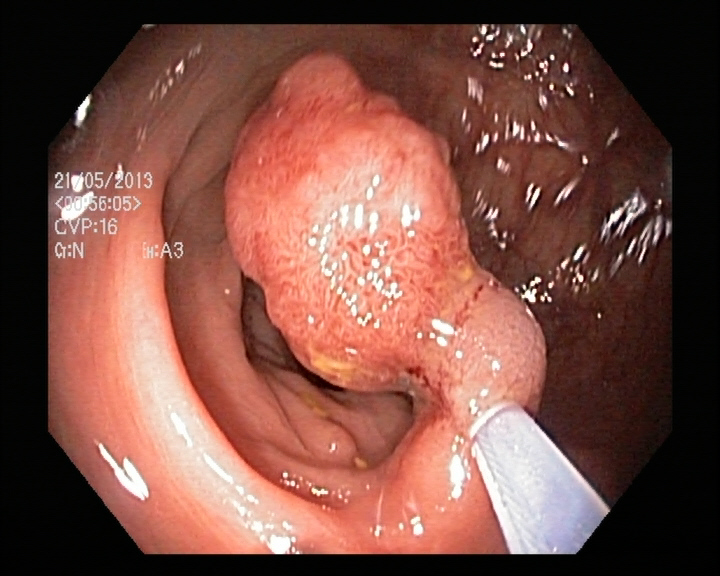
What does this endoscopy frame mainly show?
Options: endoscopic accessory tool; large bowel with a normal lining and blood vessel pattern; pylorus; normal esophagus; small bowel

endoscopic accessory tool